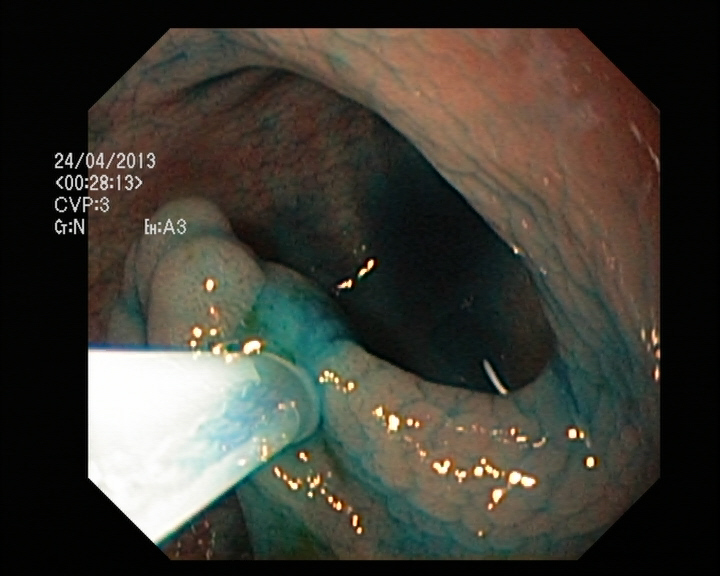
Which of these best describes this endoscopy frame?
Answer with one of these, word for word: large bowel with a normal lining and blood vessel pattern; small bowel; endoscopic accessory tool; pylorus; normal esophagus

endoscopic accessory tool